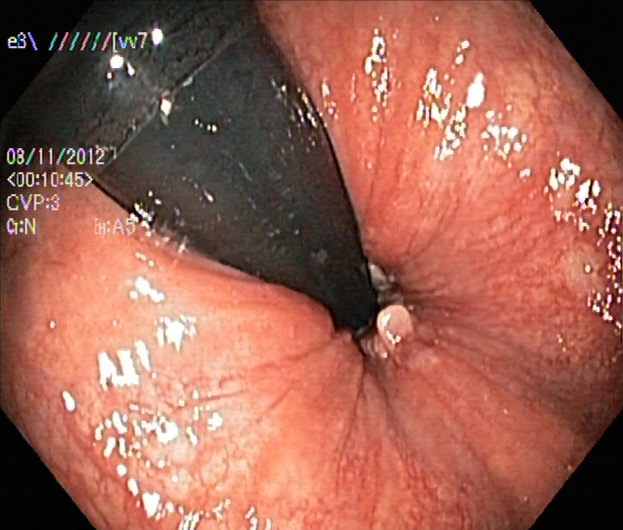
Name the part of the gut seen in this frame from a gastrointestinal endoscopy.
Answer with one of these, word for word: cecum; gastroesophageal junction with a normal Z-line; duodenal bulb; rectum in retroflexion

rectum in retroflexion